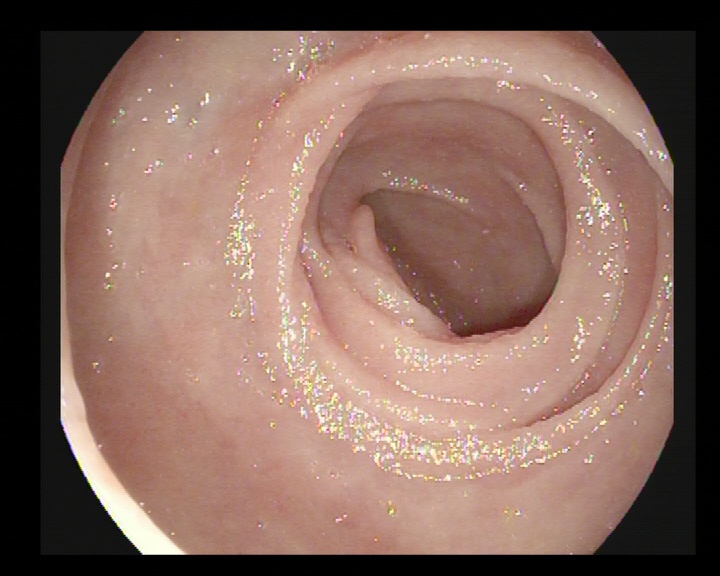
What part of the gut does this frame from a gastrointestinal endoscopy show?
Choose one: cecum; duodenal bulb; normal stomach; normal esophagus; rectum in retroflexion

duodenal bulb